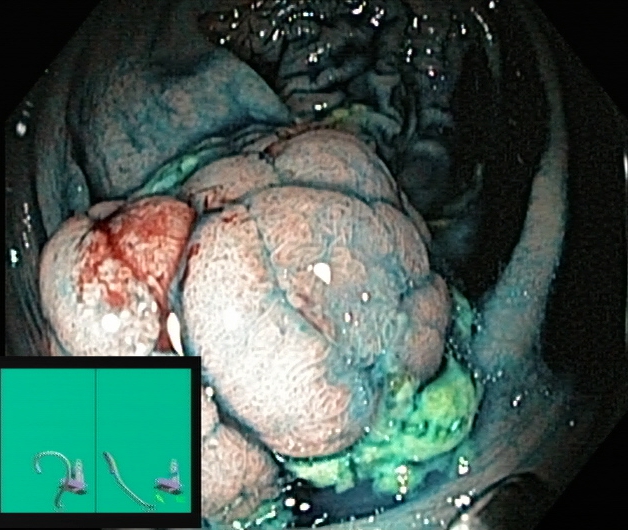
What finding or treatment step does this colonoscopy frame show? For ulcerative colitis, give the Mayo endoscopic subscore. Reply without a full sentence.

dyed and lifted polyp (pre-resection)